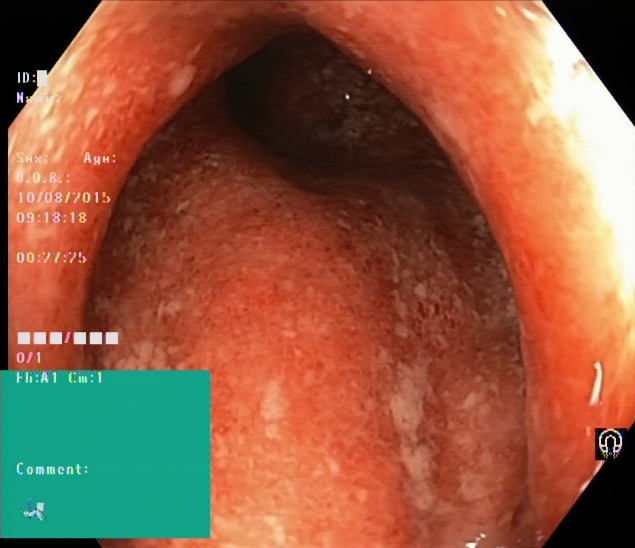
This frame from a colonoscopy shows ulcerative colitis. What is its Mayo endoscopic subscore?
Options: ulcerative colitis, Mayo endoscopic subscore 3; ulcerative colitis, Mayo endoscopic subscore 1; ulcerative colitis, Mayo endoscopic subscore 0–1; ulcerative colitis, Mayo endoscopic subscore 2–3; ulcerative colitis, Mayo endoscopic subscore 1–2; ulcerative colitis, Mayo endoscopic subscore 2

ulcerative colitis, Mayo endoscopic subscore 2